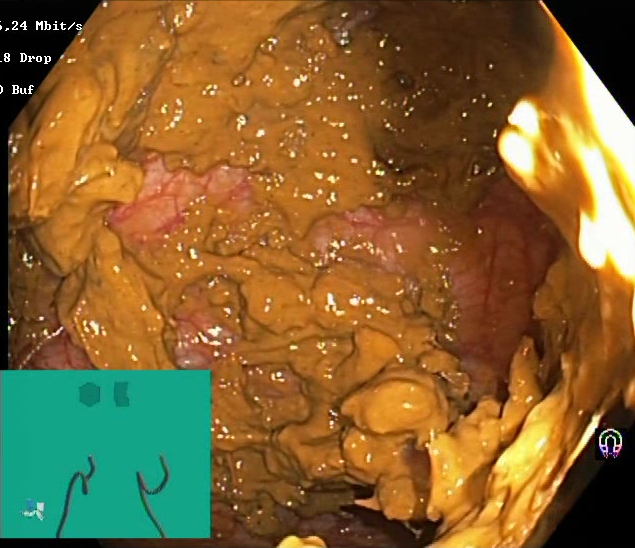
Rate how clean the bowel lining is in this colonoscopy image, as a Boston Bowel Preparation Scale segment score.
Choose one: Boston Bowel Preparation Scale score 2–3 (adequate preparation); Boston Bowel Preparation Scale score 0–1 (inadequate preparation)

Boston Bowel Preparation Scale score 0–1 (inadequate preparation)